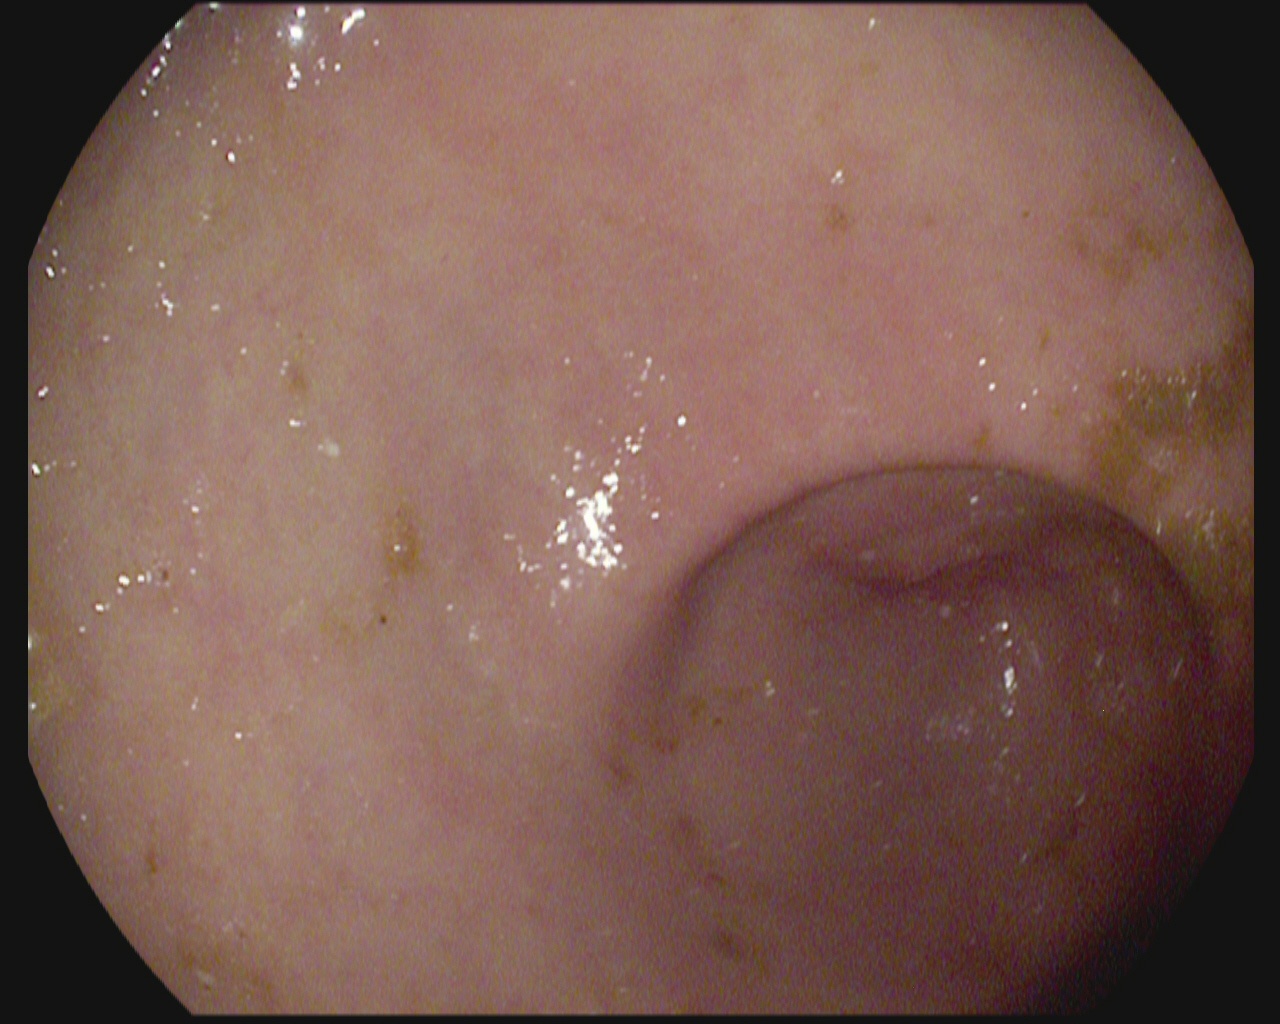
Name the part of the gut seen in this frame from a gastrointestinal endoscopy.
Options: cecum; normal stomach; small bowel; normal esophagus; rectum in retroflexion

normal stomach